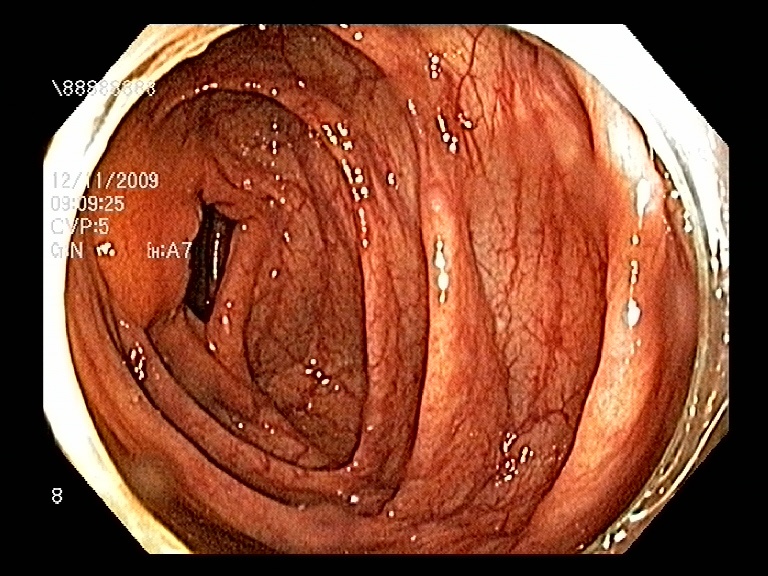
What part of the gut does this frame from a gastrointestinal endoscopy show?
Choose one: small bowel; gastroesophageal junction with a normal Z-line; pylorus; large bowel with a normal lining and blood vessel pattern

large bowel with a normal lining and blood vessel pattern